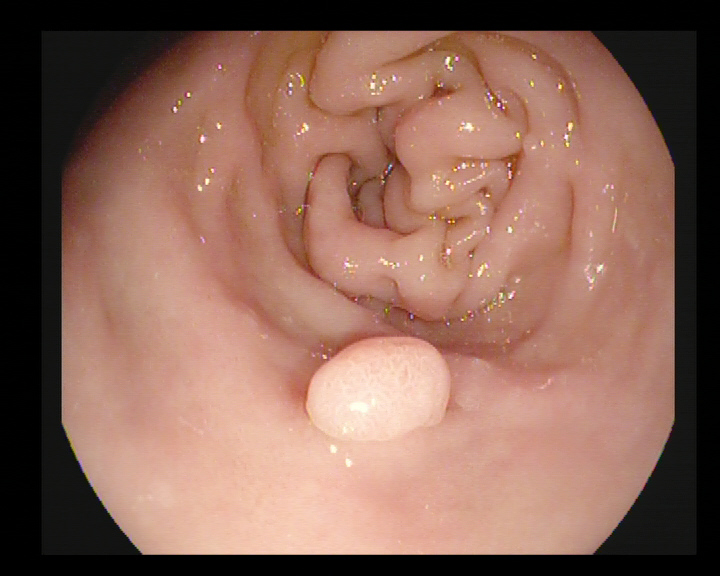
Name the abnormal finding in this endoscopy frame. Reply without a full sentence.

gastric polyp